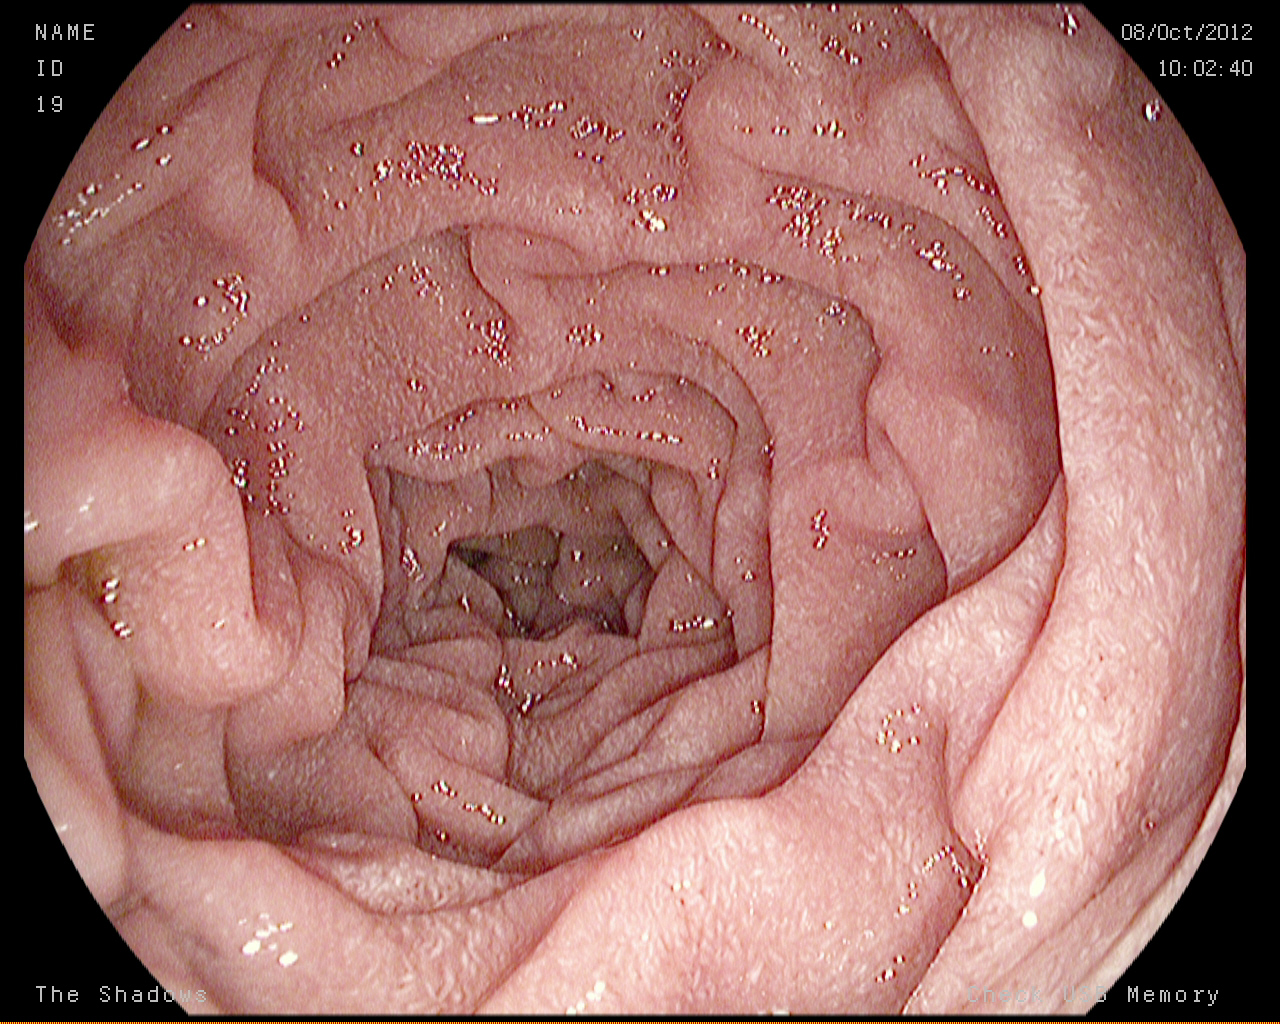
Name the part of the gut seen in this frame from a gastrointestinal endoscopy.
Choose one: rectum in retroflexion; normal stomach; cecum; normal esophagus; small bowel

small bowel